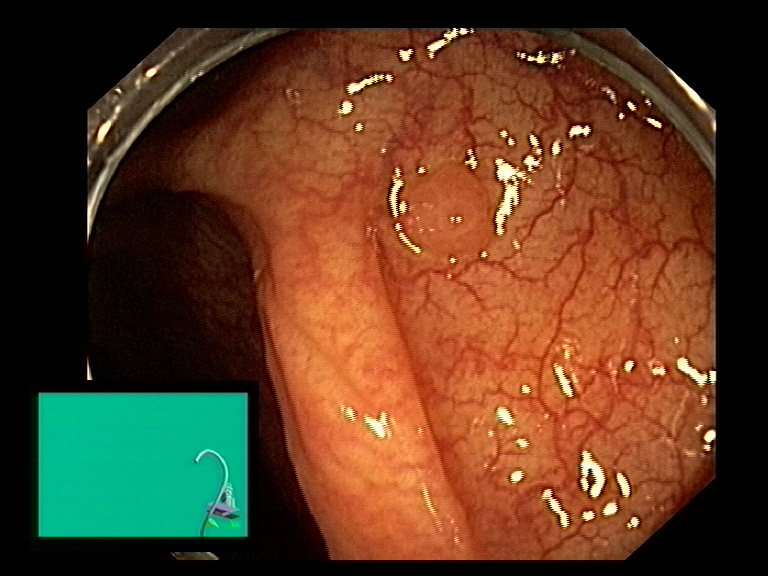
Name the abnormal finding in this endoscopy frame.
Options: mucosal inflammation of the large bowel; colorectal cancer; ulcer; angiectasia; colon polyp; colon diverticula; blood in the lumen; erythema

colon polyp